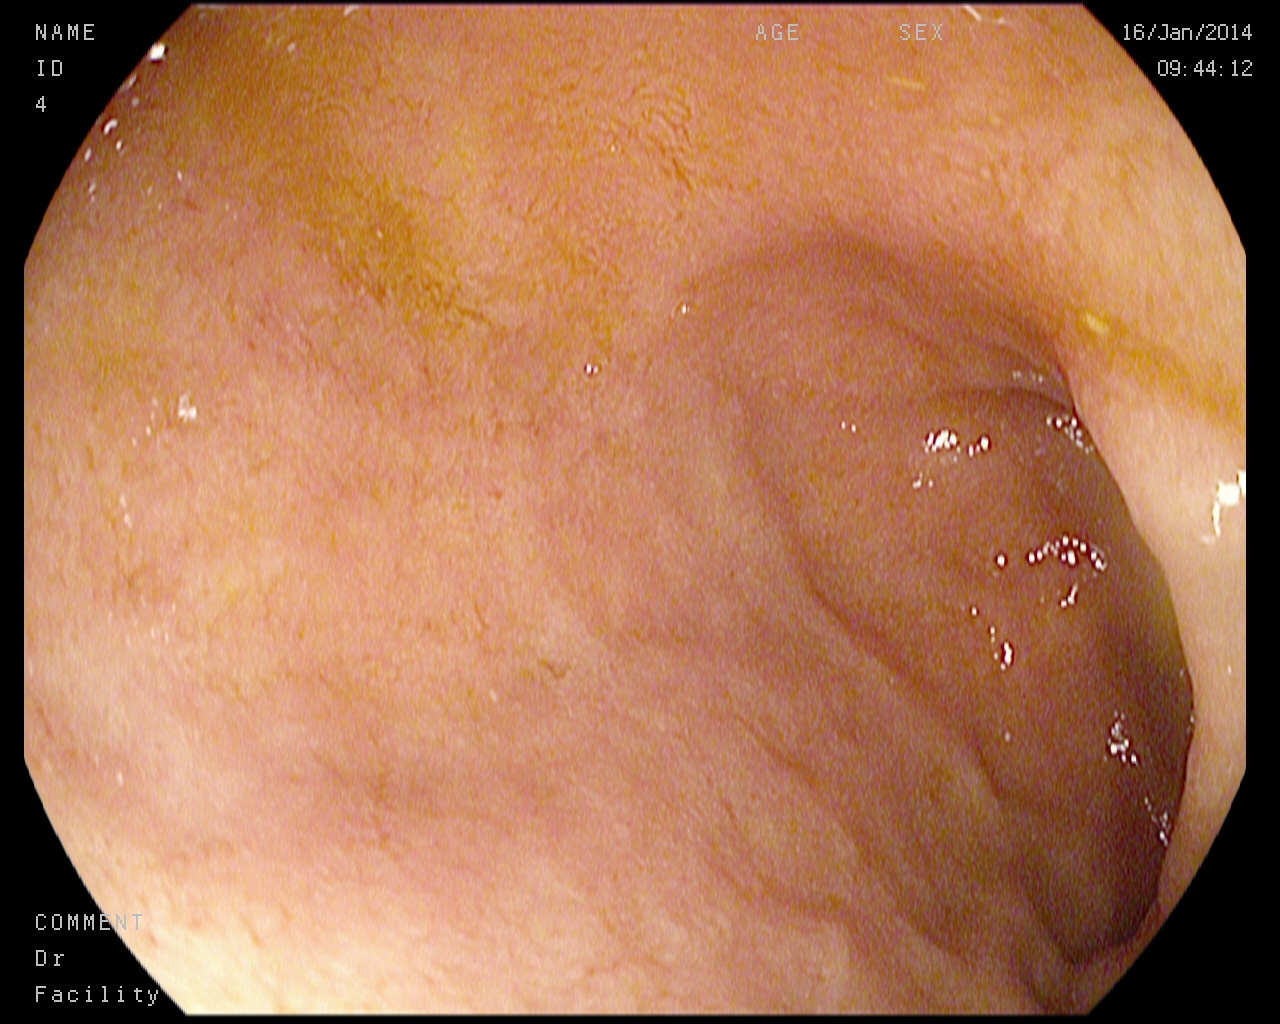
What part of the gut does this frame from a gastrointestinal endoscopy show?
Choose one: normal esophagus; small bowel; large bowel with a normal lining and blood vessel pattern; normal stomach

small bowel